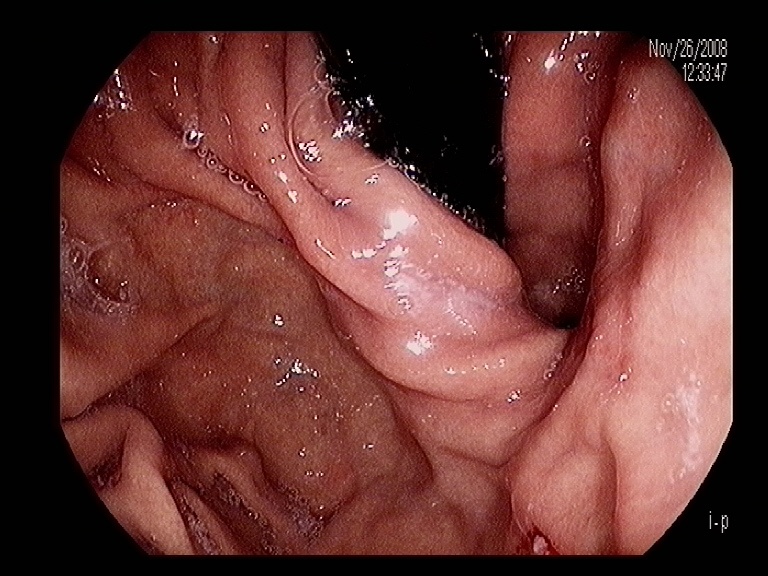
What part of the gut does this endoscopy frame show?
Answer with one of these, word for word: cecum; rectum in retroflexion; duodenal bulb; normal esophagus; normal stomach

normal stomach